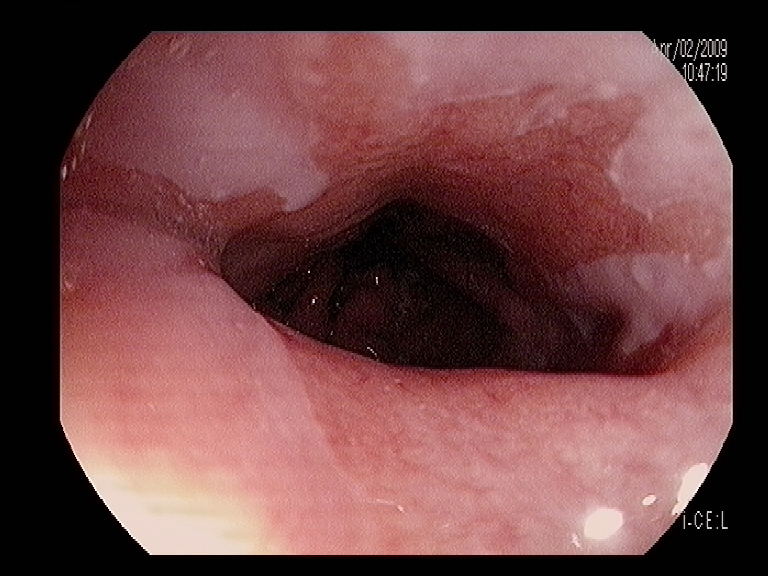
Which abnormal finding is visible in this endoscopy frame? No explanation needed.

Barrett's esophagus